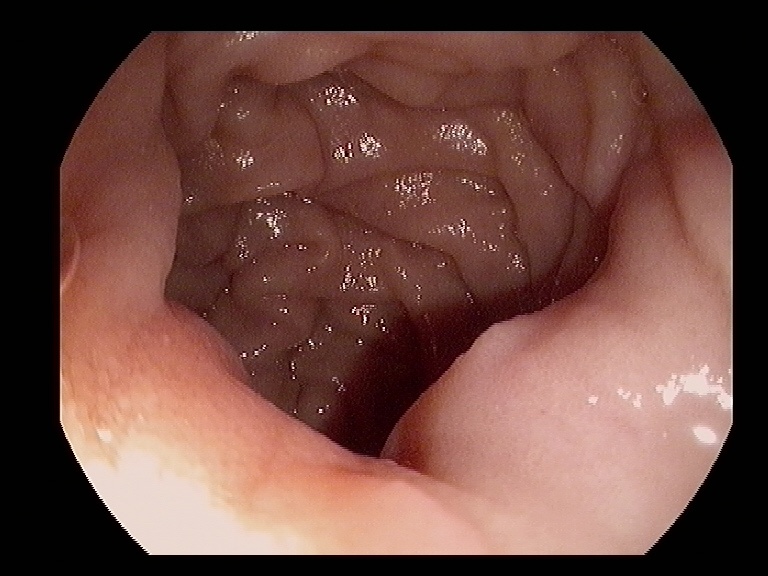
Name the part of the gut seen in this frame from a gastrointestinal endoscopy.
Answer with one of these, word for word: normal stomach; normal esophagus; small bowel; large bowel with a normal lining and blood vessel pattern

small bowel